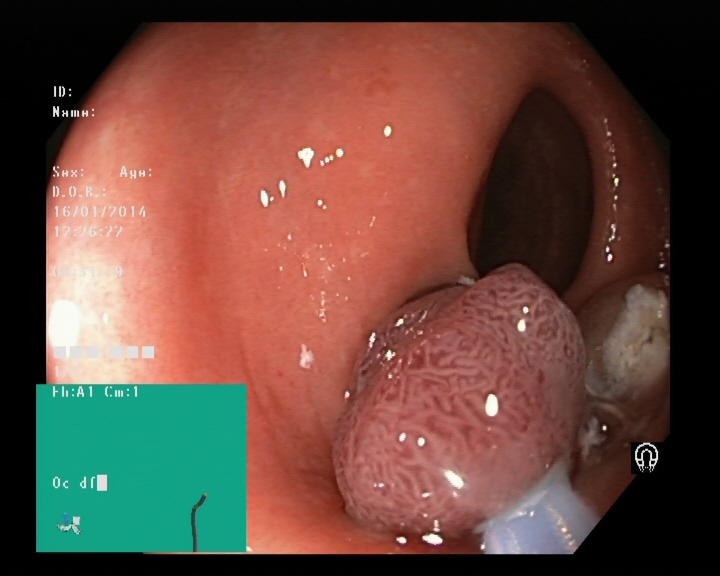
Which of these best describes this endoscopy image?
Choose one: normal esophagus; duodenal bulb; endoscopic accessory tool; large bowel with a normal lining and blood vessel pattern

endoscopic accessory tool